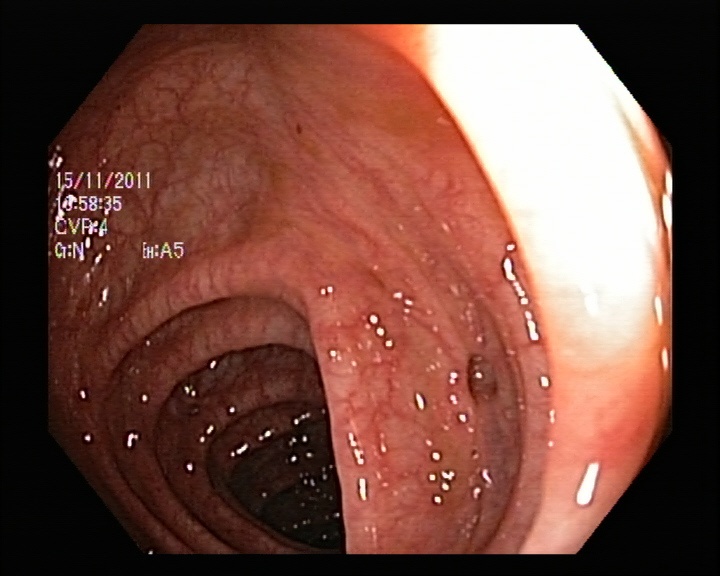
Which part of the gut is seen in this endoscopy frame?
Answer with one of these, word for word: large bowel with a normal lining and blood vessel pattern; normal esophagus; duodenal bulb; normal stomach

large bowel with a normal lining and blood vessel pattern